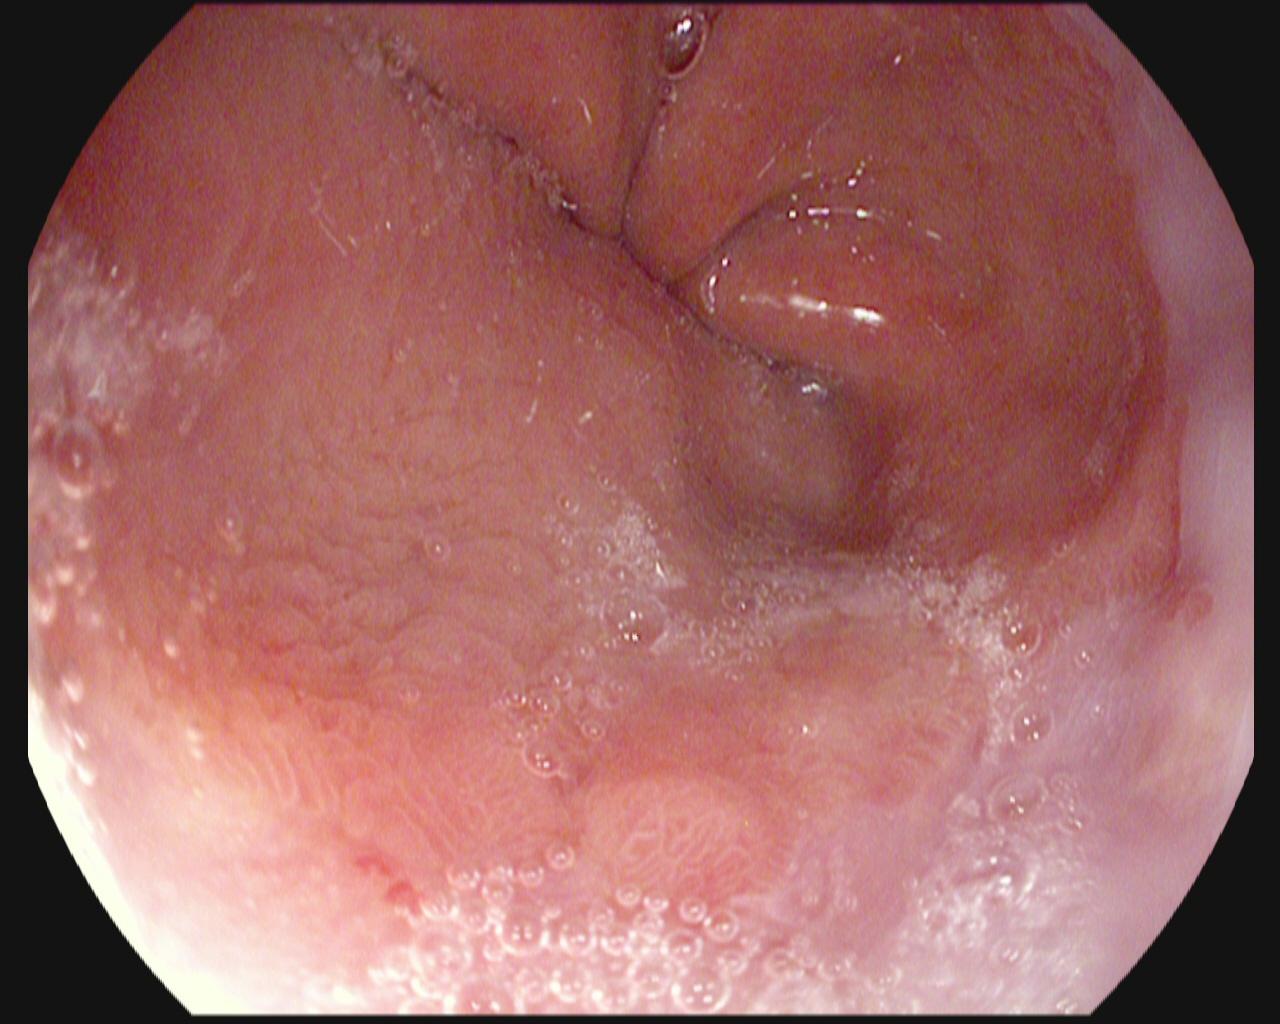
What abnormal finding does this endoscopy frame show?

esophagitis